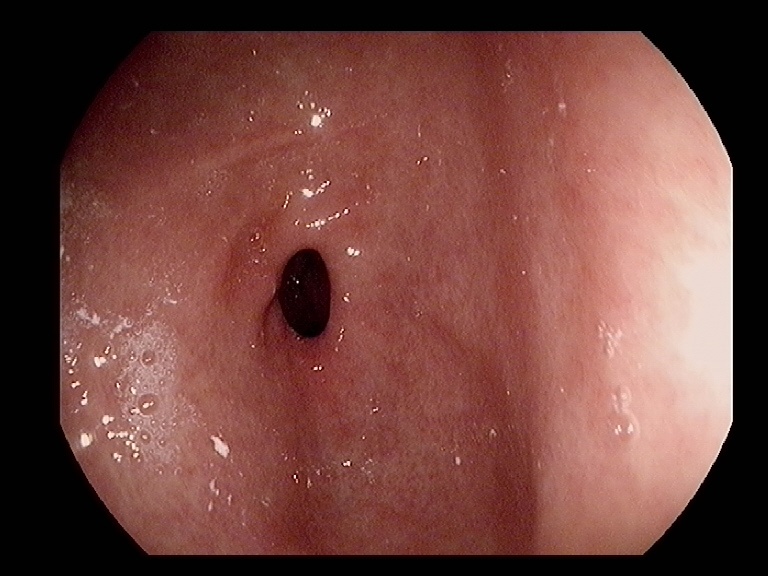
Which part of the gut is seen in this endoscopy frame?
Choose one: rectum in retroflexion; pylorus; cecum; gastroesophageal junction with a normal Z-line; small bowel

pylorus